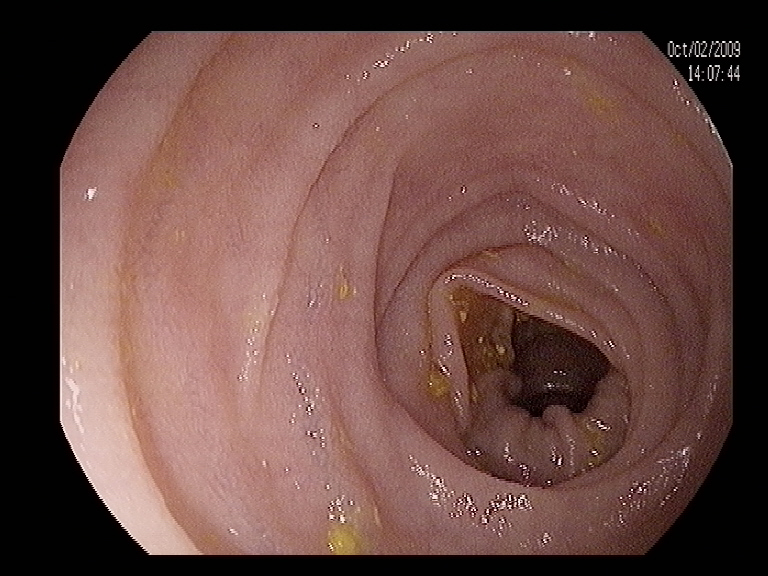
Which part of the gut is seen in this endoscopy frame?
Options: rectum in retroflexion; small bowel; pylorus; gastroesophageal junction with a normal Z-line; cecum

small bowel